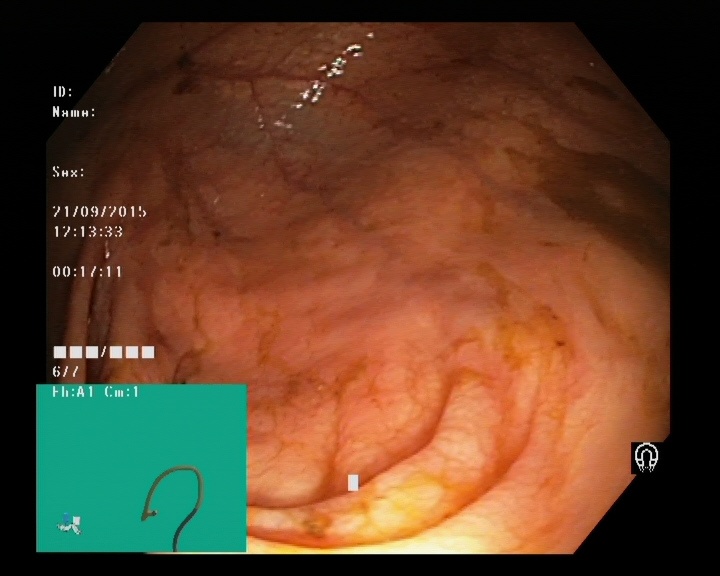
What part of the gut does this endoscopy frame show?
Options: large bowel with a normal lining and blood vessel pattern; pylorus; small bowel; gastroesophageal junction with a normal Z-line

large bowel with a normal lining and blood vessel pattern